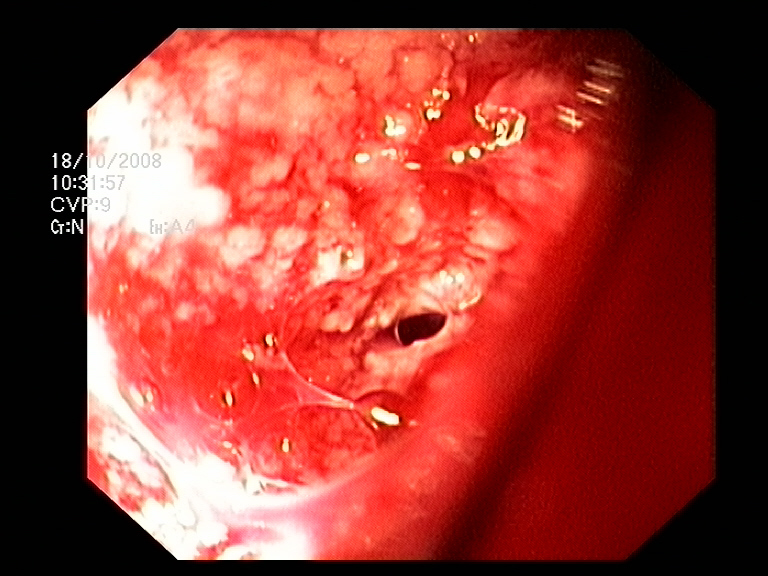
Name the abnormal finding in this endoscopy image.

blood in the lumen